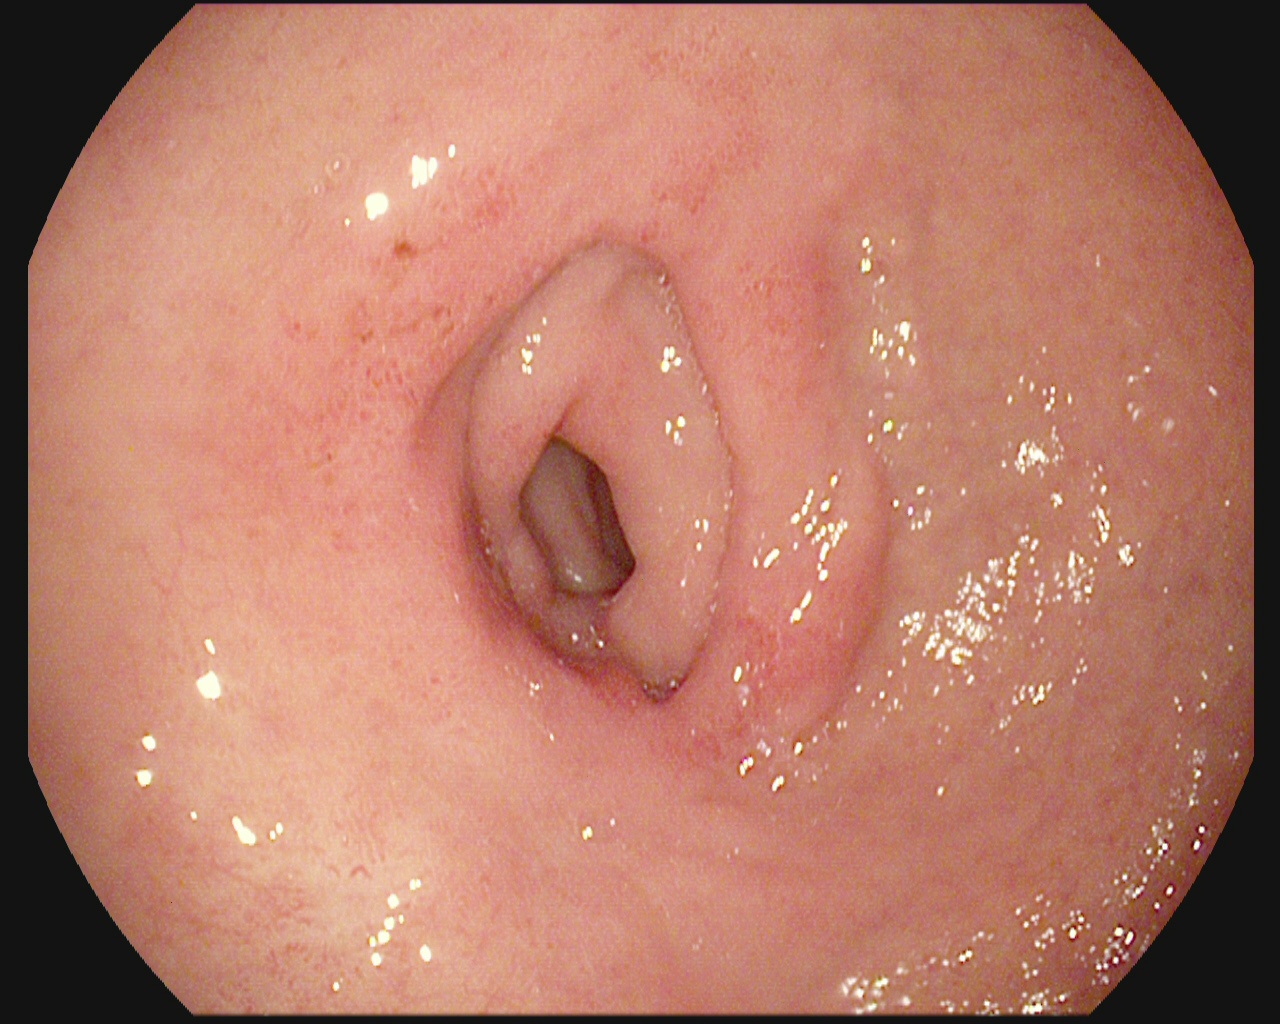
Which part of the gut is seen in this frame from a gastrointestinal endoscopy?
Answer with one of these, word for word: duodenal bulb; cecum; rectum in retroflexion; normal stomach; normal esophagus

duodenal bulb